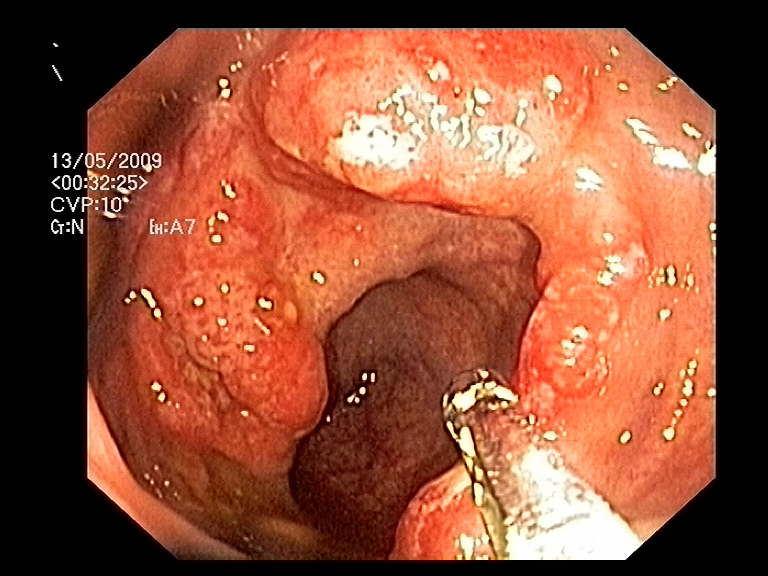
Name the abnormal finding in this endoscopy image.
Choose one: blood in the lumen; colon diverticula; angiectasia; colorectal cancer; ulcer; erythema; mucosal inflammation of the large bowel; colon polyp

colorectal cancer